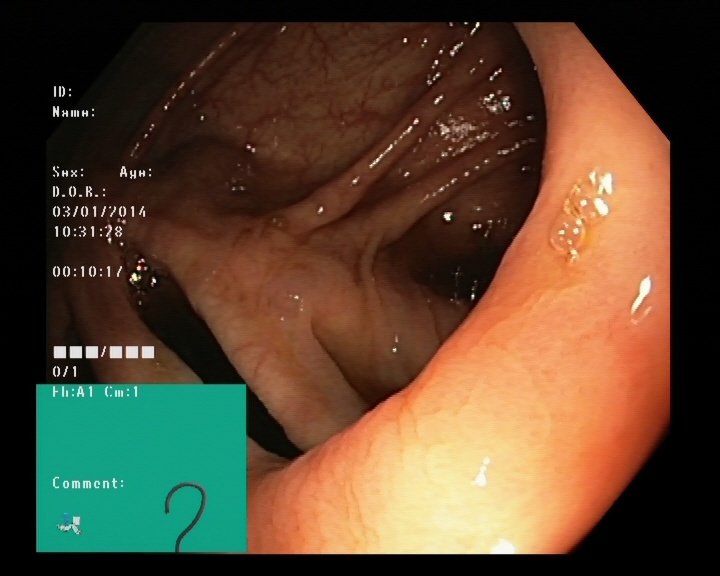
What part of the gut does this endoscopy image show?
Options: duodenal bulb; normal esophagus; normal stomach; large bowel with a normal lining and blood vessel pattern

large bowel with a normal lining and blood vessel pattern